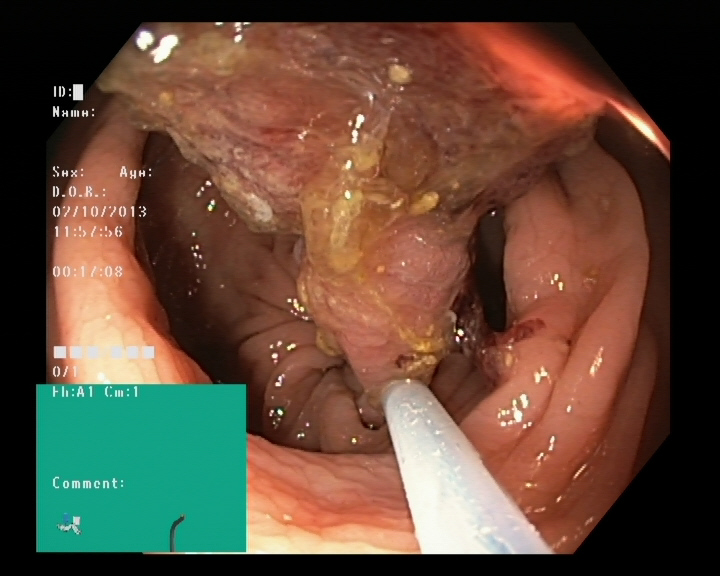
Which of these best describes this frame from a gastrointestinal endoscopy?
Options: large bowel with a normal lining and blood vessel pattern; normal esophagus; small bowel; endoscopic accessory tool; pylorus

endoscopic accessory tool